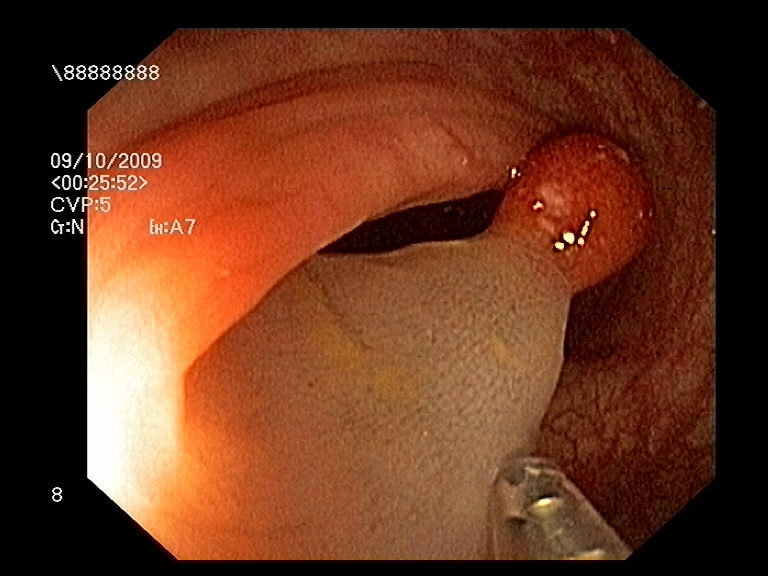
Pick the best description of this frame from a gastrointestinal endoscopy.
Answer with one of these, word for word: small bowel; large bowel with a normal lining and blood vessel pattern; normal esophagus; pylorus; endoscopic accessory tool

endoscopic accessory tool